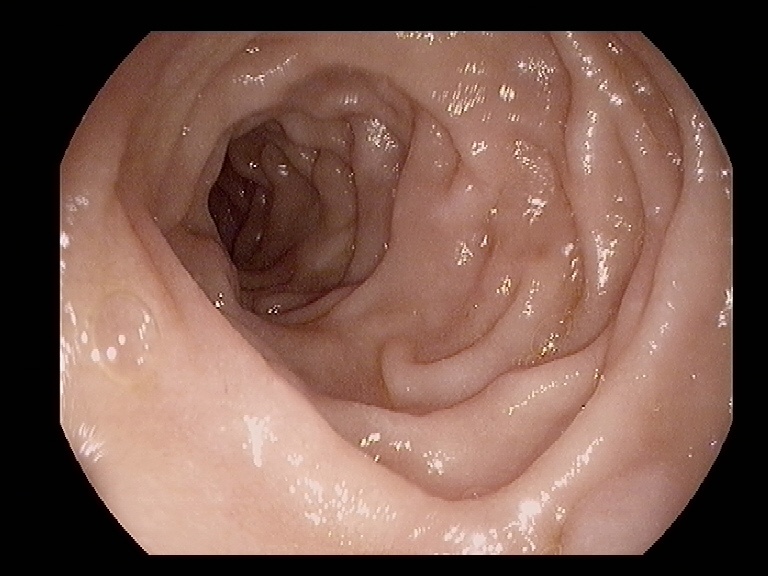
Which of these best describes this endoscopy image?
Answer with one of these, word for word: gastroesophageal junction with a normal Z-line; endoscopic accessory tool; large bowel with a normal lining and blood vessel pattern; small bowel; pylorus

small bowel